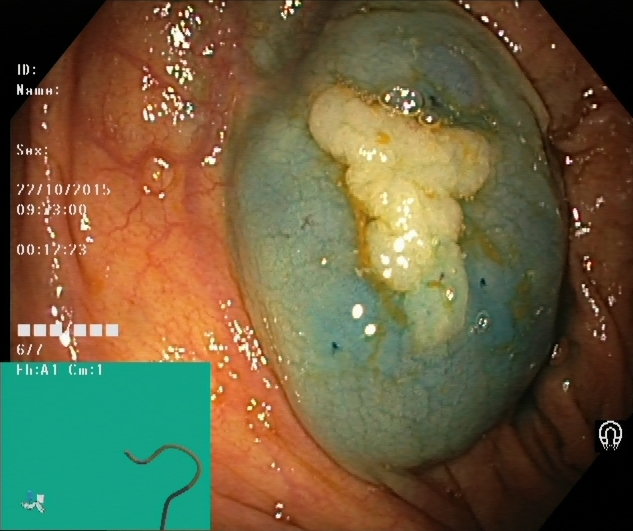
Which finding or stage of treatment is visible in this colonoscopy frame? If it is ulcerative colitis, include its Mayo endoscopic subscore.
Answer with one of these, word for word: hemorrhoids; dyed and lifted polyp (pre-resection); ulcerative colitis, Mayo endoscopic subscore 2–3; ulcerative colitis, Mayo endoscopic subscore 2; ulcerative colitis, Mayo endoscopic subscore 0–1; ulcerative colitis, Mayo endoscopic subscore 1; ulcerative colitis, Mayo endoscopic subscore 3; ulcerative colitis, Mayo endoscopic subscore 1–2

dyed and lifted polyp (pre-resection)